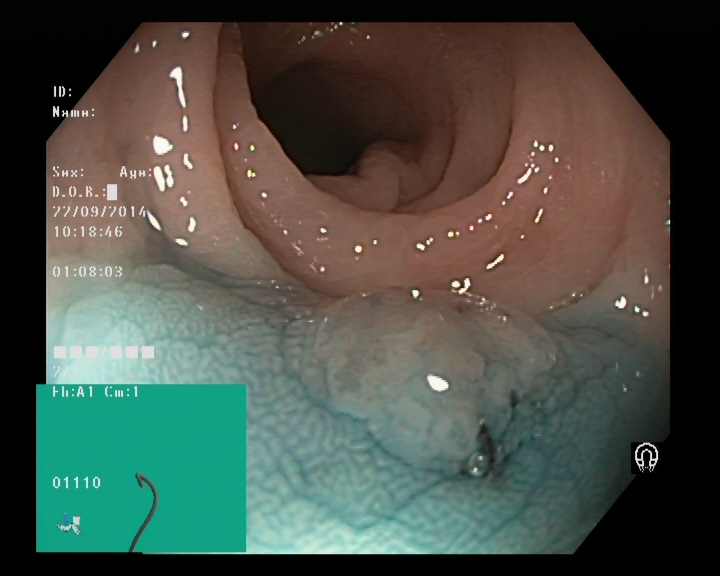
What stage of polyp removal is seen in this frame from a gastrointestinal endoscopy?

dyed and lifted polyp (pre-resection)